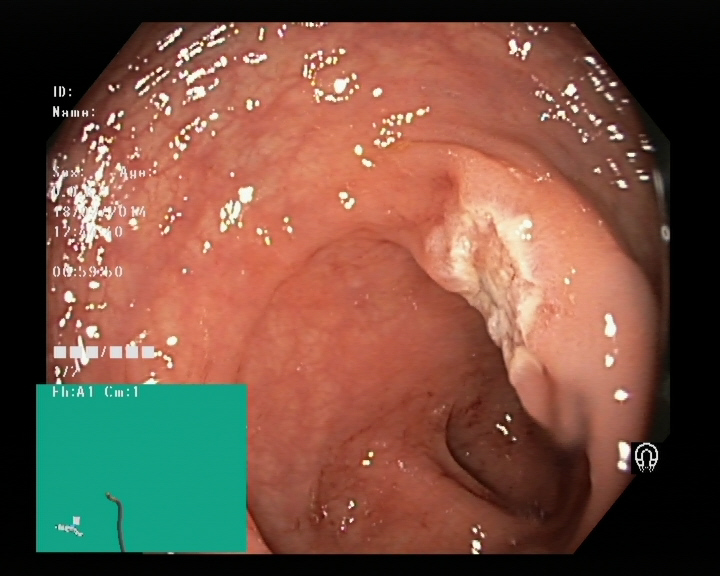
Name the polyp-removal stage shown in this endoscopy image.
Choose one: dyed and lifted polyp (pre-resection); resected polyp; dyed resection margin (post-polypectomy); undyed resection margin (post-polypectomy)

undyed resection margin (post-polypectomy)